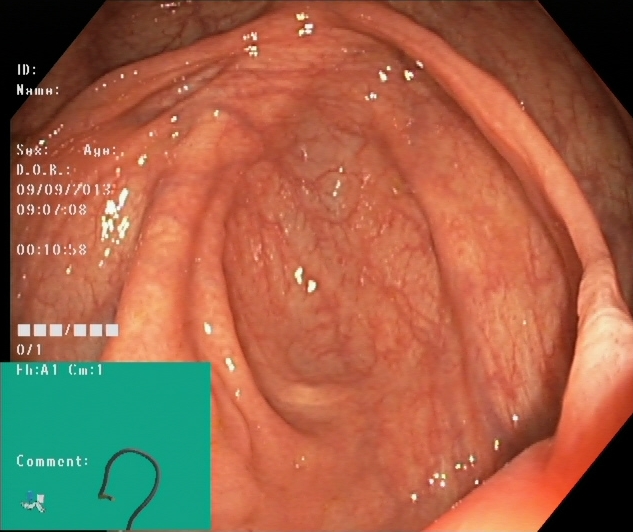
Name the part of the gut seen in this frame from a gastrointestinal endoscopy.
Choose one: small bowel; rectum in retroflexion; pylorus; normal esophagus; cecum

cecum